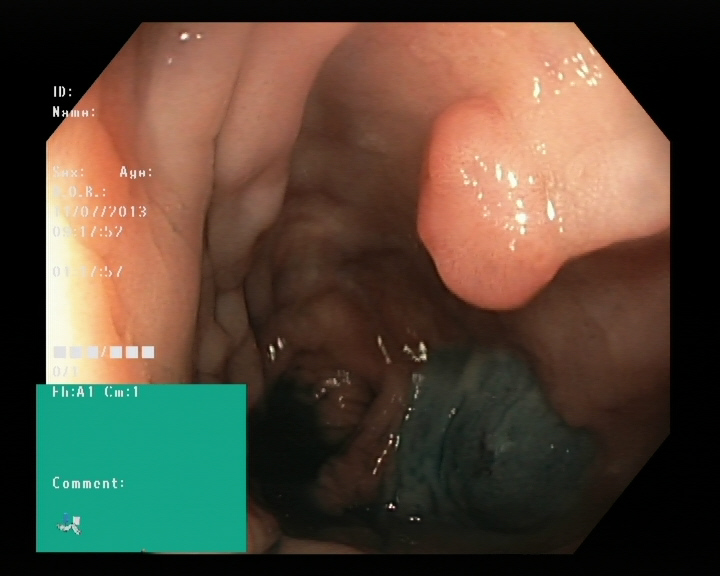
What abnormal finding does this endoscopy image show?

colon polyp